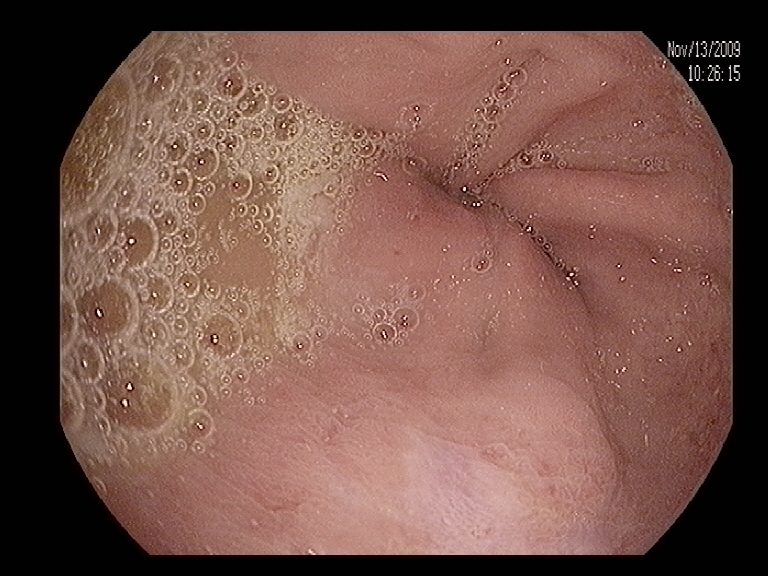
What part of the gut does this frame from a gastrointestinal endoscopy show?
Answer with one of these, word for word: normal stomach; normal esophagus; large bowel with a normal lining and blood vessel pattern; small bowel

normal stomach